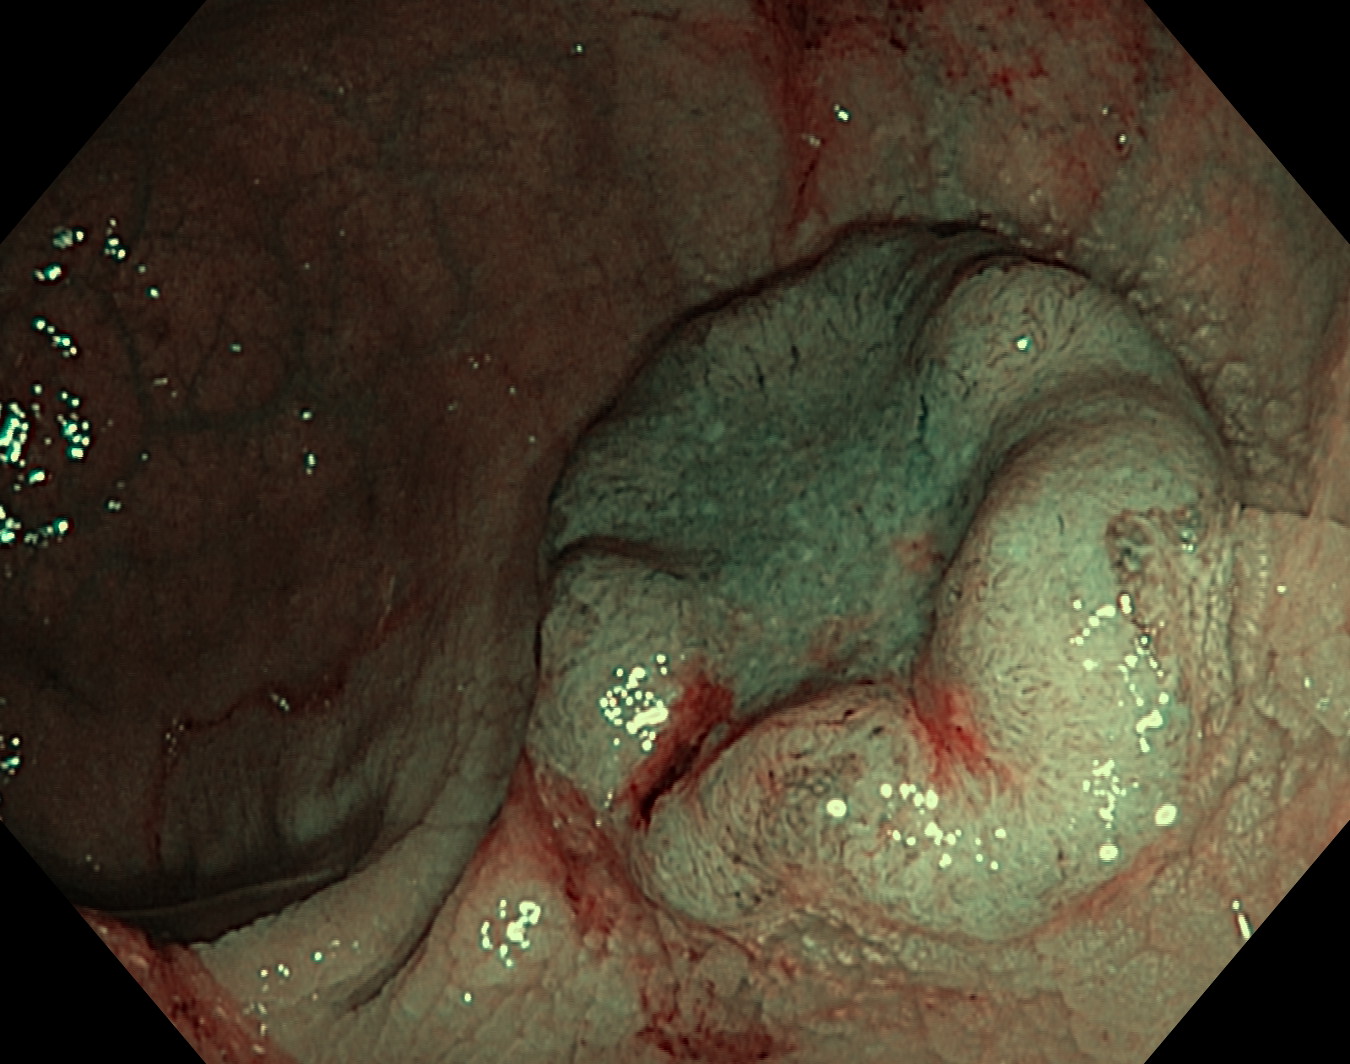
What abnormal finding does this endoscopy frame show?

colorectal cancer